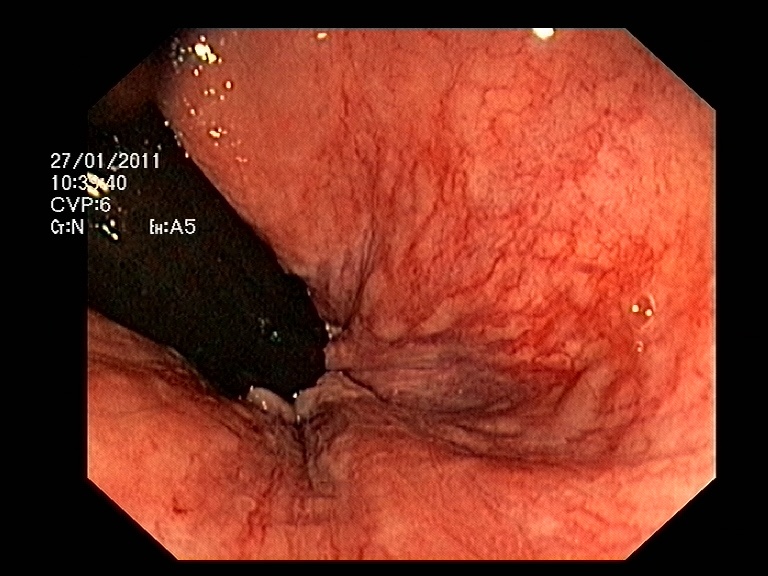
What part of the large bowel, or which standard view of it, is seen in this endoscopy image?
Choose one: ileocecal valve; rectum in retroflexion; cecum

rectum in retroflexion